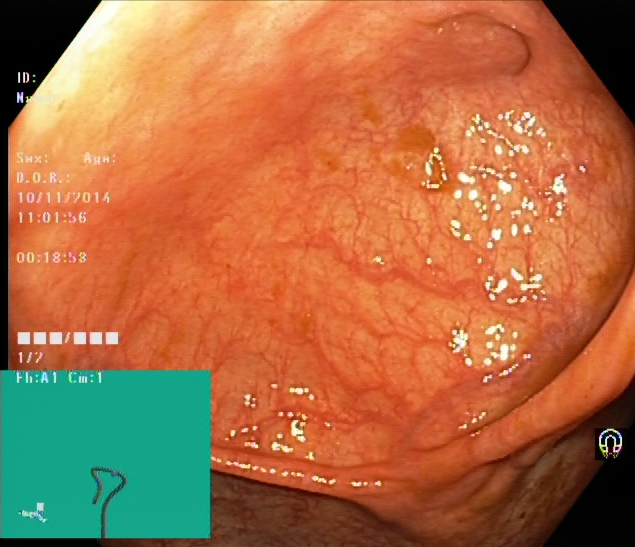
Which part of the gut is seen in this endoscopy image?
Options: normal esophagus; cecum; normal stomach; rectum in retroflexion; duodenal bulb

cecum